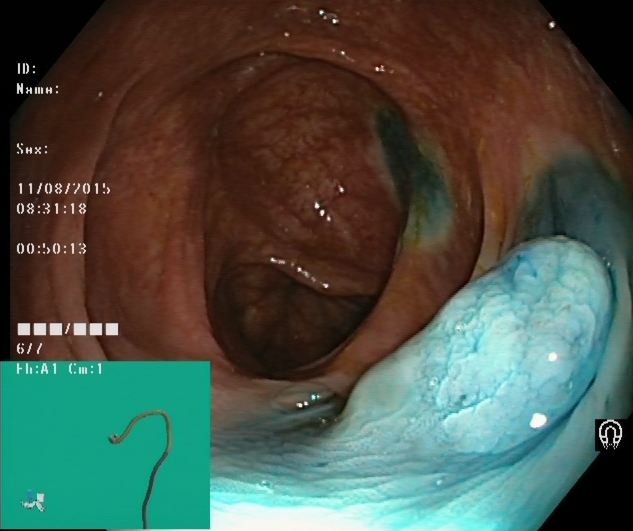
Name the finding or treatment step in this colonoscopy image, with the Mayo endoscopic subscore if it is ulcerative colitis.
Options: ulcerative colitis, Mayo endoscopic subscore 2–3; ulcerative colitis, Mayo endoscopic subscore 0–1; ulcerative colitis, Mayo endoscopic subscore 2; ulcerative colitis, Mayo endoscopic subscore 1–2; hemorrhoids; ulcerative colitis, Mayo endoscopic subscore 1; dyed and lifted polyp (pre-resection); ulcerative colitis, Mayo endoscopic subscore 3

dyed and lifted polyp (pre-resection)